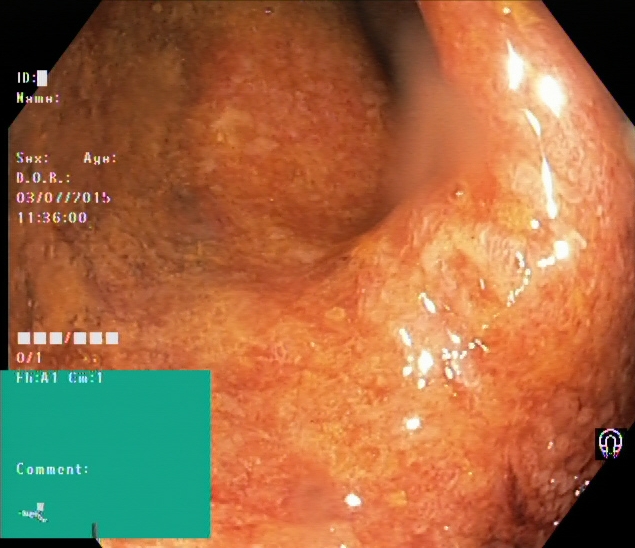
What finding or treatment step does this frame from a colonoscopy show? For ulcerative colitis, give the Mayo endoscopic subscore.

ulcerative colitis, Mayo endoscopic subscore 1–2